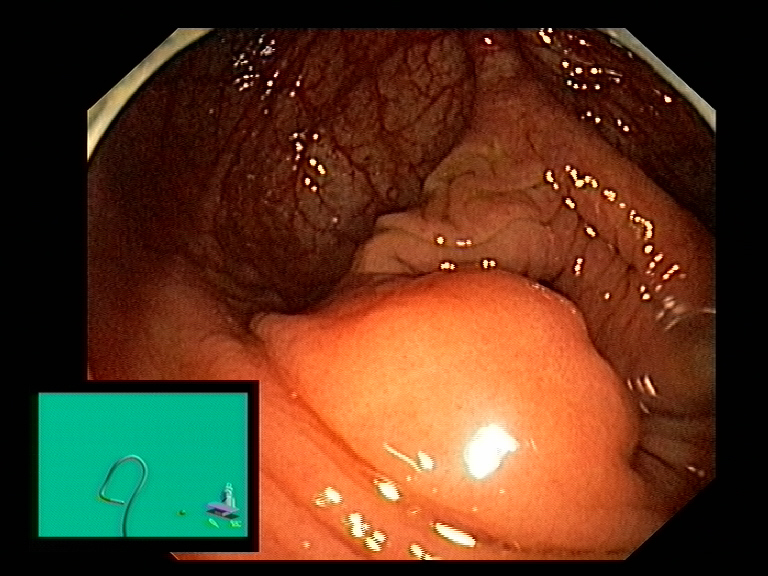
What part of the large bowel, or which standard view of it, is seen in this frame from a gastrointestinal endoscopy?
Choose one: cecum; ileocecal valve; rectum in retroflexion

ileocecal valve